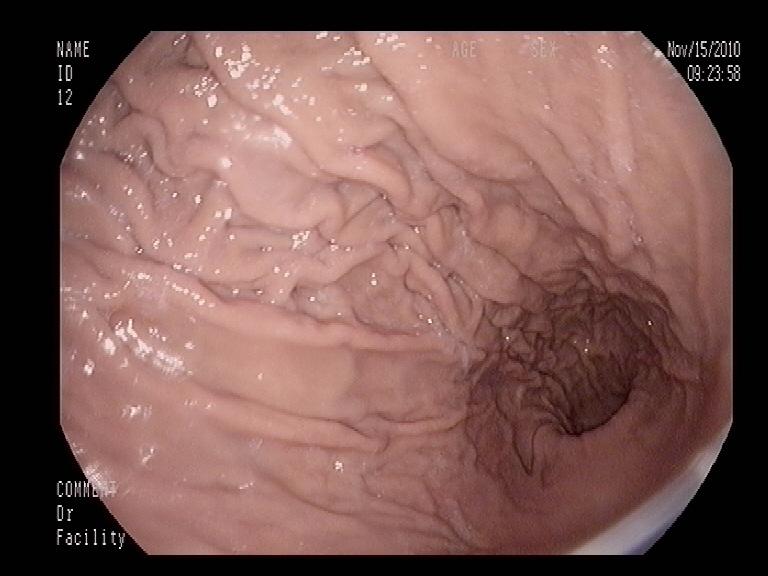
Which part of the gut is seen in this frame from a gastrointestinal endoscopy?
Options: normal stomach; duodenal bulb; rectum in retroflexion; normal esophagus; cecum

normal stomach